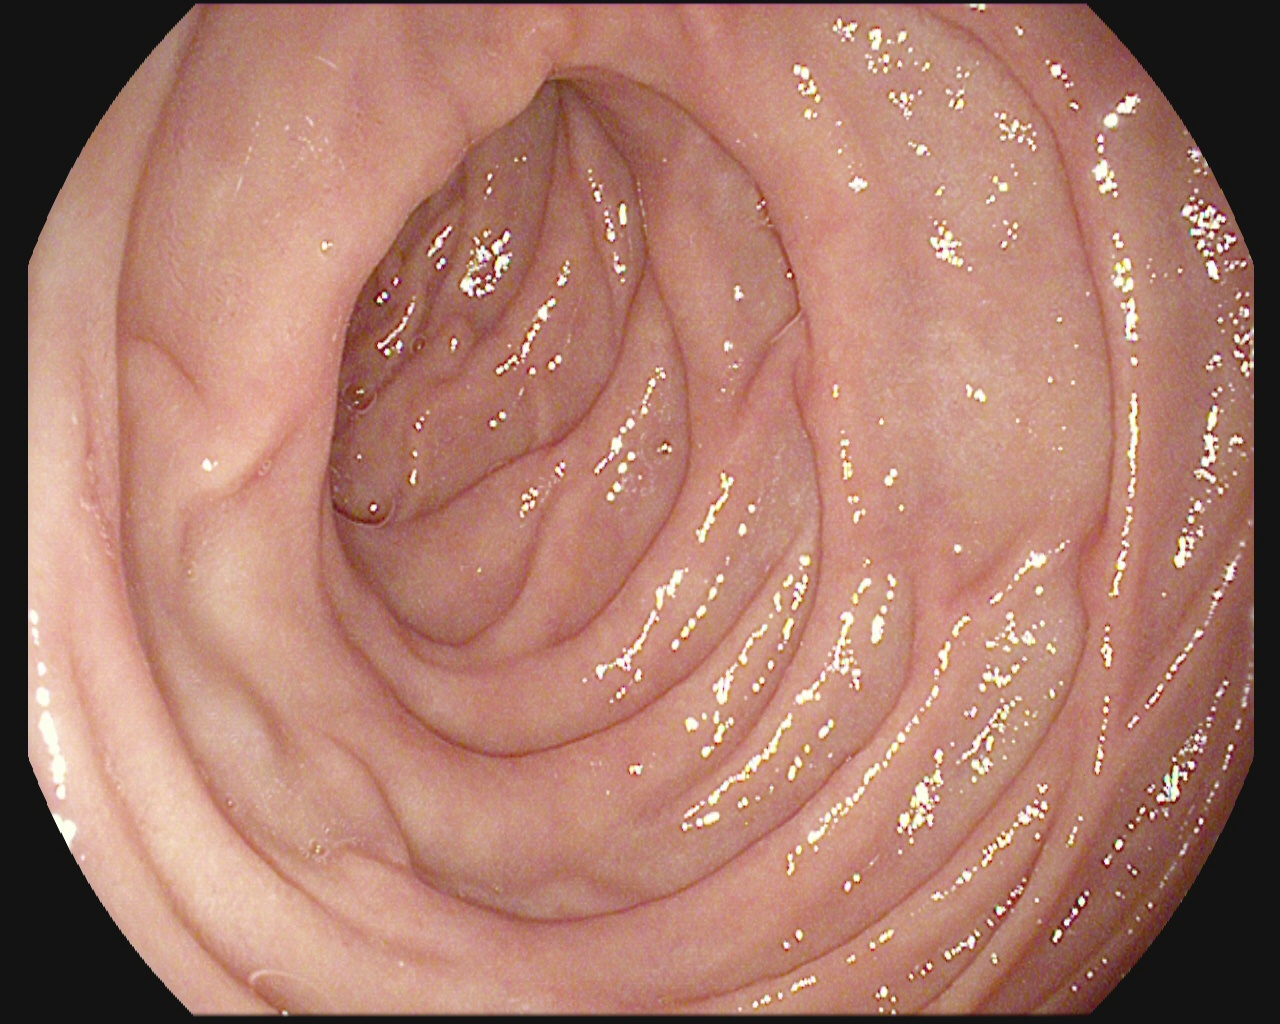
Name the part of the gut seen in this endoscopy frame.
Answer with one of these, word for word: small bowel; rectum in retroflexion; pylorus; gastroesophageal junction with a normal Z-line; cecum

small bowel